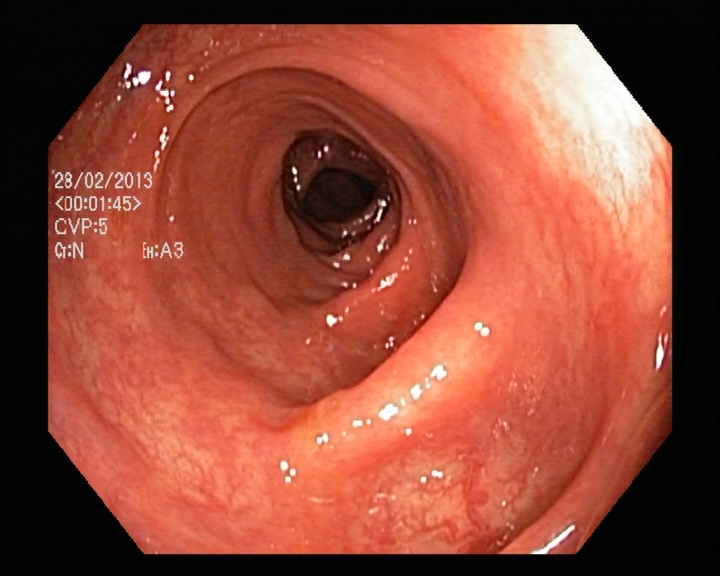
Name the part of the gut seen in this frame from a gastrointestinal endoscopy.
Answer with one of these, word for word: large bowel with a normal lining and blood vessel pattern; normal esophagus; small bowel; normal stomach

large bowel with a normal lining and blood vessel pattern